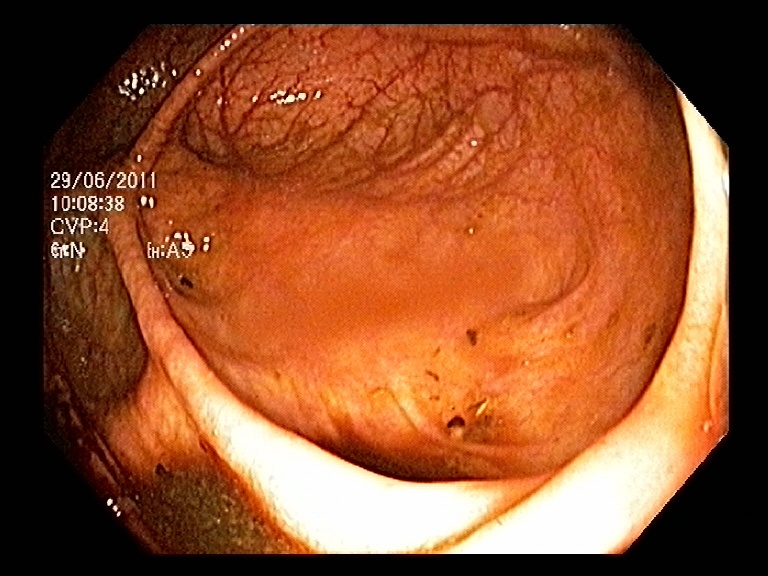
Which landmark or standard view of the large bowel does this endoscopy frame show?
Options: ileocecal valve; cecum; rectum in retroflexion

cecum